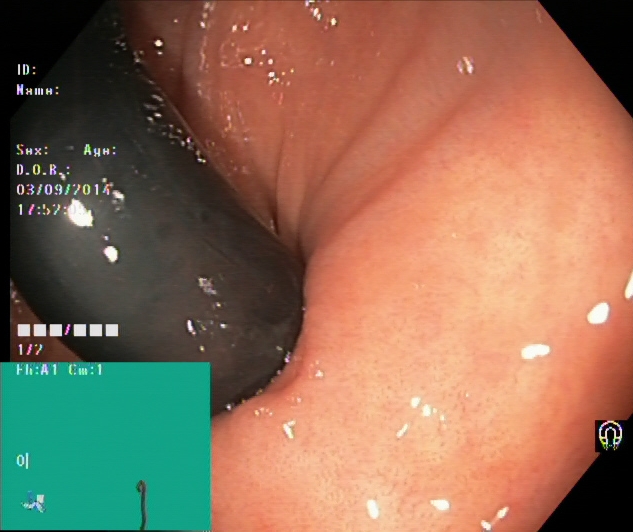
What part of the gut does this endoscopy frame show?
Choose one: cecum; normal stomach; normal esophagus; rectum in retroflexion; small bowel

rectum in retroflexion